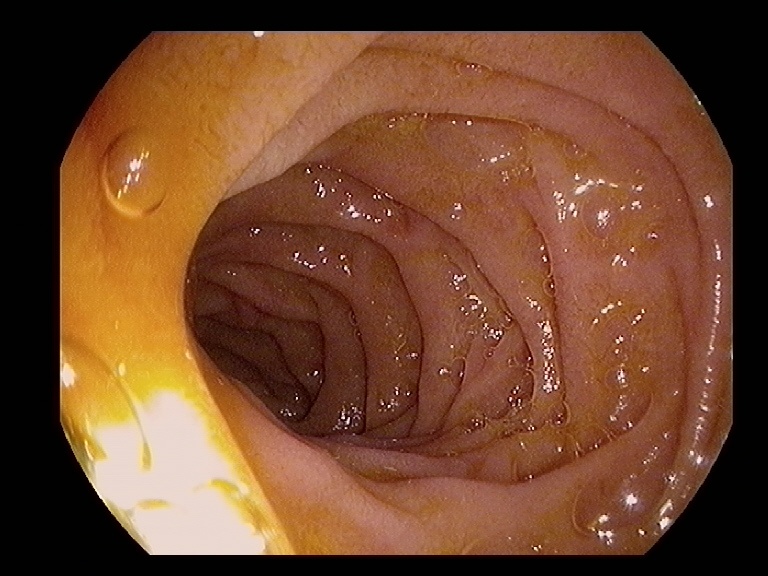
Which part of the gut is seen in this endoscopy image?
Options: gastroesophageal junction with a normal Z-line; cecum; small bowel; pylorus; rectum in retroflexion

small bowel